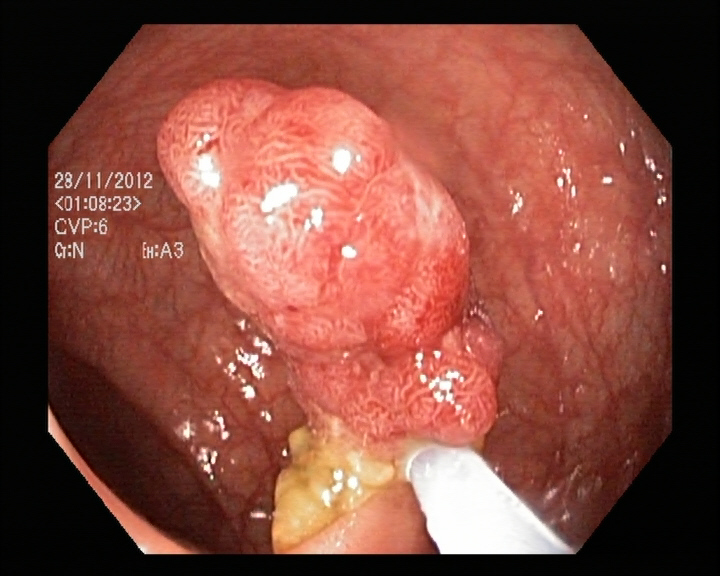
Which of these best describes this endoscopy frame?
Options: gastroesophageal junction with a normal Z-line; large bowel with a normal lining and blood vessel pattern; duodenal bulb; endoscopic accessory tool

endoscopic accessory tool